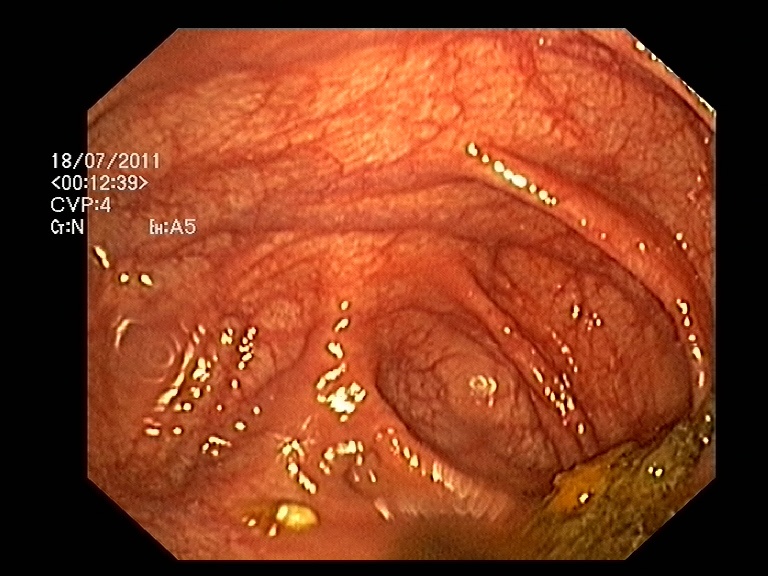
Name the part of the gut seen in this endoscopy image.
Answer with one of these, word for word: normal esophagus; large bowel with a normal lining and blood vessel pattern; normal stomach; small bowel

large bowel with a normal lining and blood vessel pattern